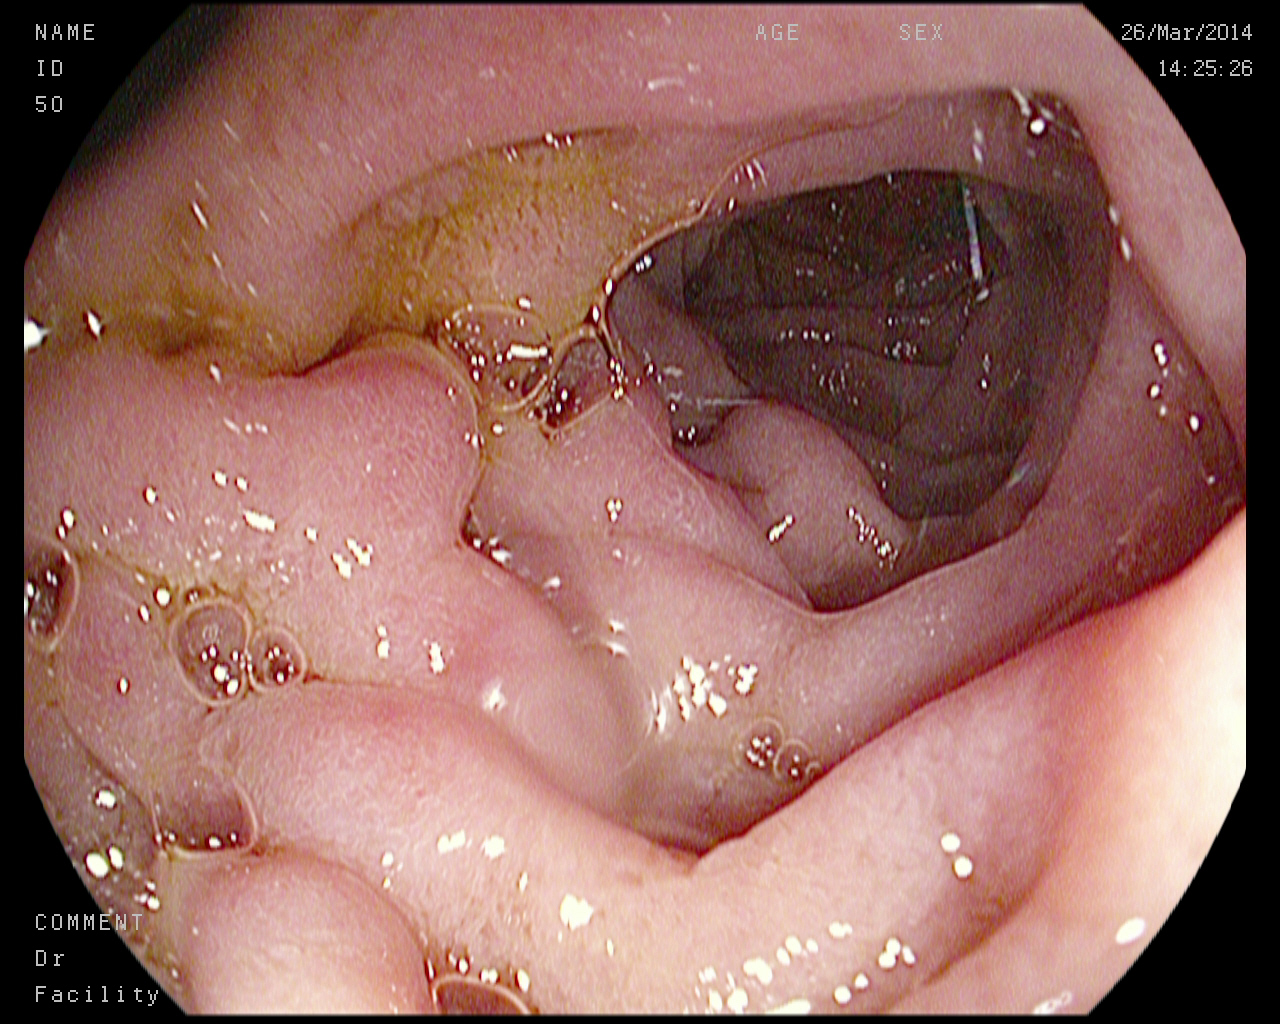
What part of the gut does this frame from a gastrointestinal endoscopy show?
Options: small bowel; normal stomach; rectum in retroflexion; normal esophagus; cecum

small bowel